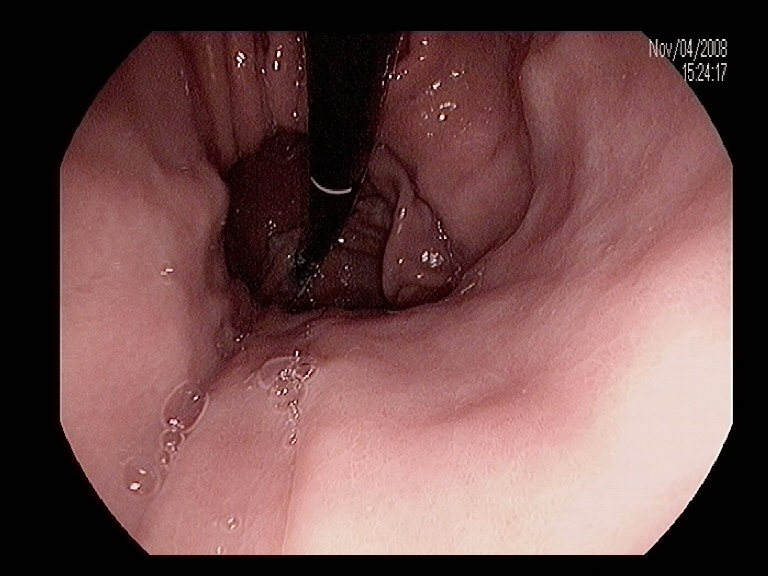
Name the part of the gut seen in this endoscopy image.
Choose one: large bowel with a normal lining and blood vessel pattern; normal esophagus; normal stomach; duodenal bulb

normal stomach